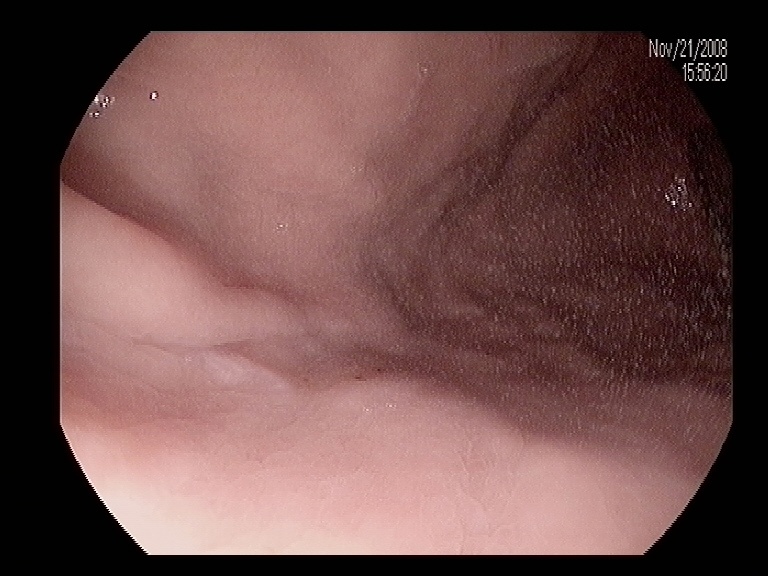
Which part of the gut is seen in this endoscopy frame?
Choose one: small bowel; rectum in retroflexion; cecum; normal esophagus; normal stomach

normal stomach